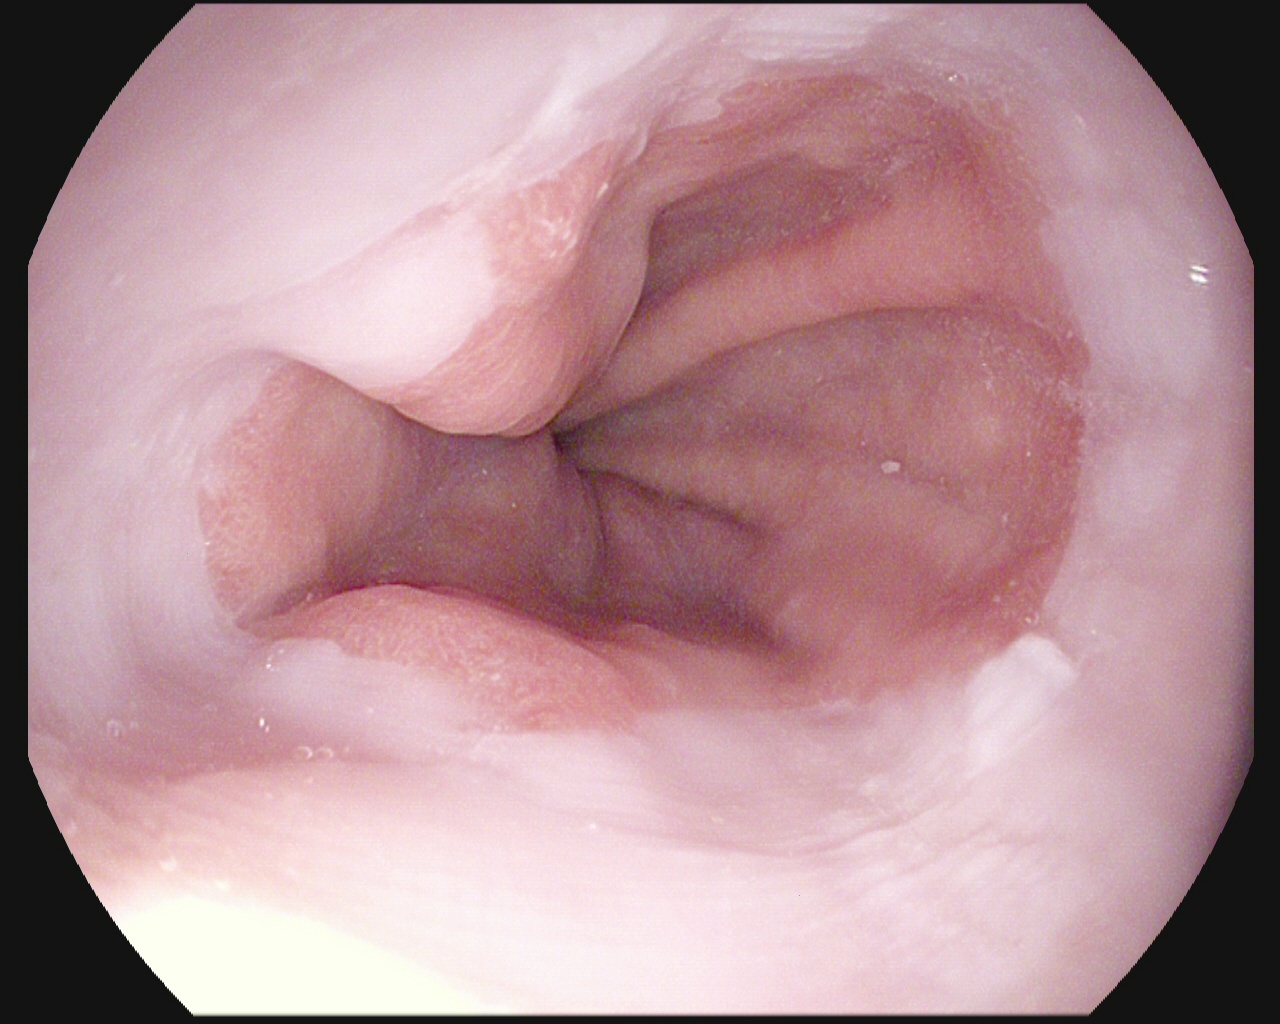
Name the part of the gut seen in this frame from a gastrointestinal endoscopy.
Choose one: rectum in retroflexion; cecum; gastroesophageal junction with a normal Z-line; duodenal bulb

gastroesophageal junction with a normal Z-line